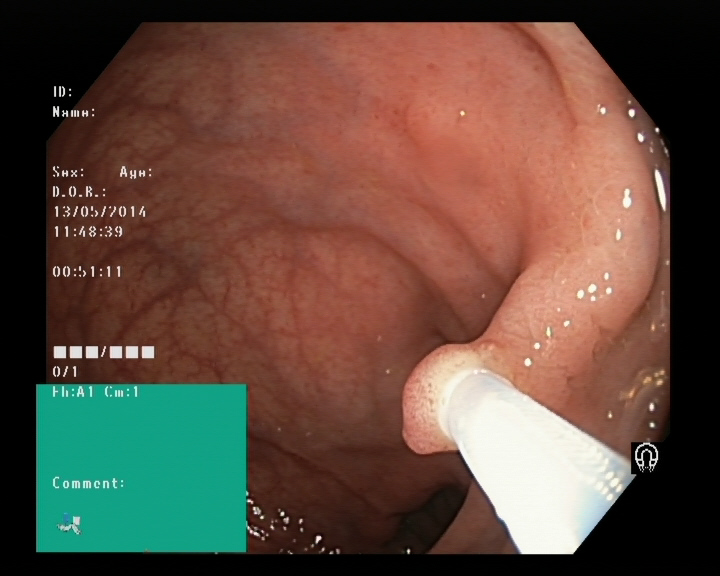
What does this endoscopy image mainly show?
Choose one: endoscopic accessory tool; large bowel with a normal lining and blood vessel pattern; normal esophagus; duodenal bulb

endoscopic accessory tool